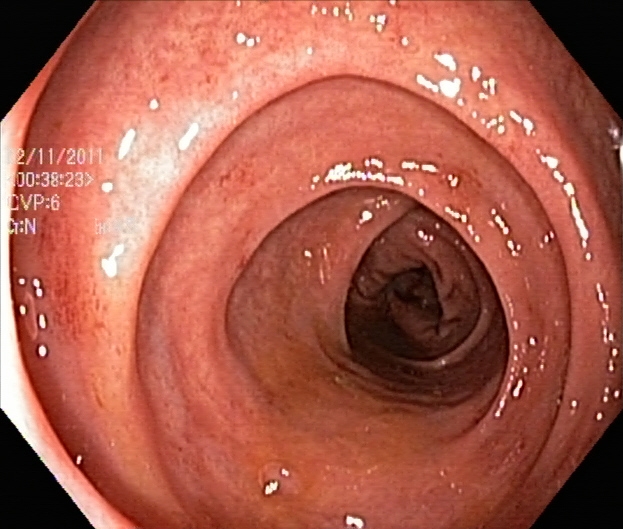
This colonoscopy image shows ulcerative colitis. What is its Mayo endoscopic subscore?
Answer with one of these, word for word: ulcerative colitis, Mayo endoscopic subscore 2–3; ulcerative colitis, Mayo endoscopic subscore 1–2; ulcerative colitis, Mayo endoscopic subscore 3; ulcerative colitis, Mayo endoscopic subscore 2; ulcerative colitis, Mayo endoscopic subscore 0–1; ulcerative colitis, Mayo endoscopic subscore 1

ulcerative colitis, Mayo endoscopic subscore 1